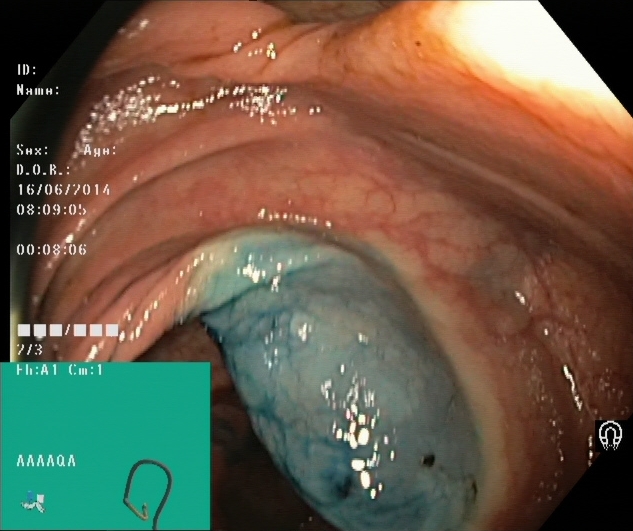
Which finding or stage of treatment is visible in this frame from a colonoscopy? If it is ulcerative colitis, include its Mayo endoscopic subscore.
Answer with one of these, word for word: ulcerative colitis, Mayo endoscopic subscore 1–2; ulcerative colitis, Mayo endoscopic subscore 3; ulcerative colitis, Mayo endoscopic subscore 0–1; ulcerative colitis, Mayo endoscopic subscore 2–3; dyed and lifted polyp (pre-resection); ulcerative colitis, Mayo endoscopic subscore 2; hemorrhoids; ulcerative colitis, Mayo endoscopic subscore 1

dyed and lifted polyp (pre-resection)